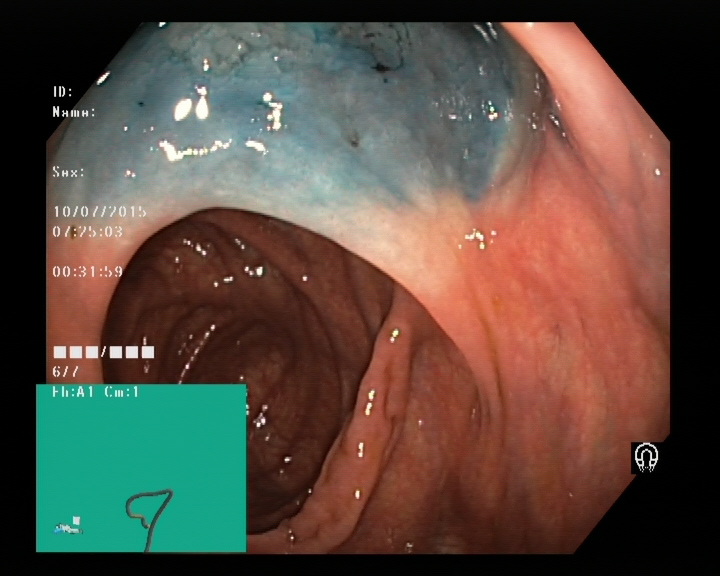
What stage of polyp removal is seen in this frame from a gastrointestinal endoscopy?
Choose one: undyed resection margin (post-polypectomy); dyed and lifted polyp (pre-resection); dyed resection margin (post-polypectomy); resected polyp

dyed and lifted polyp (pre-resection)